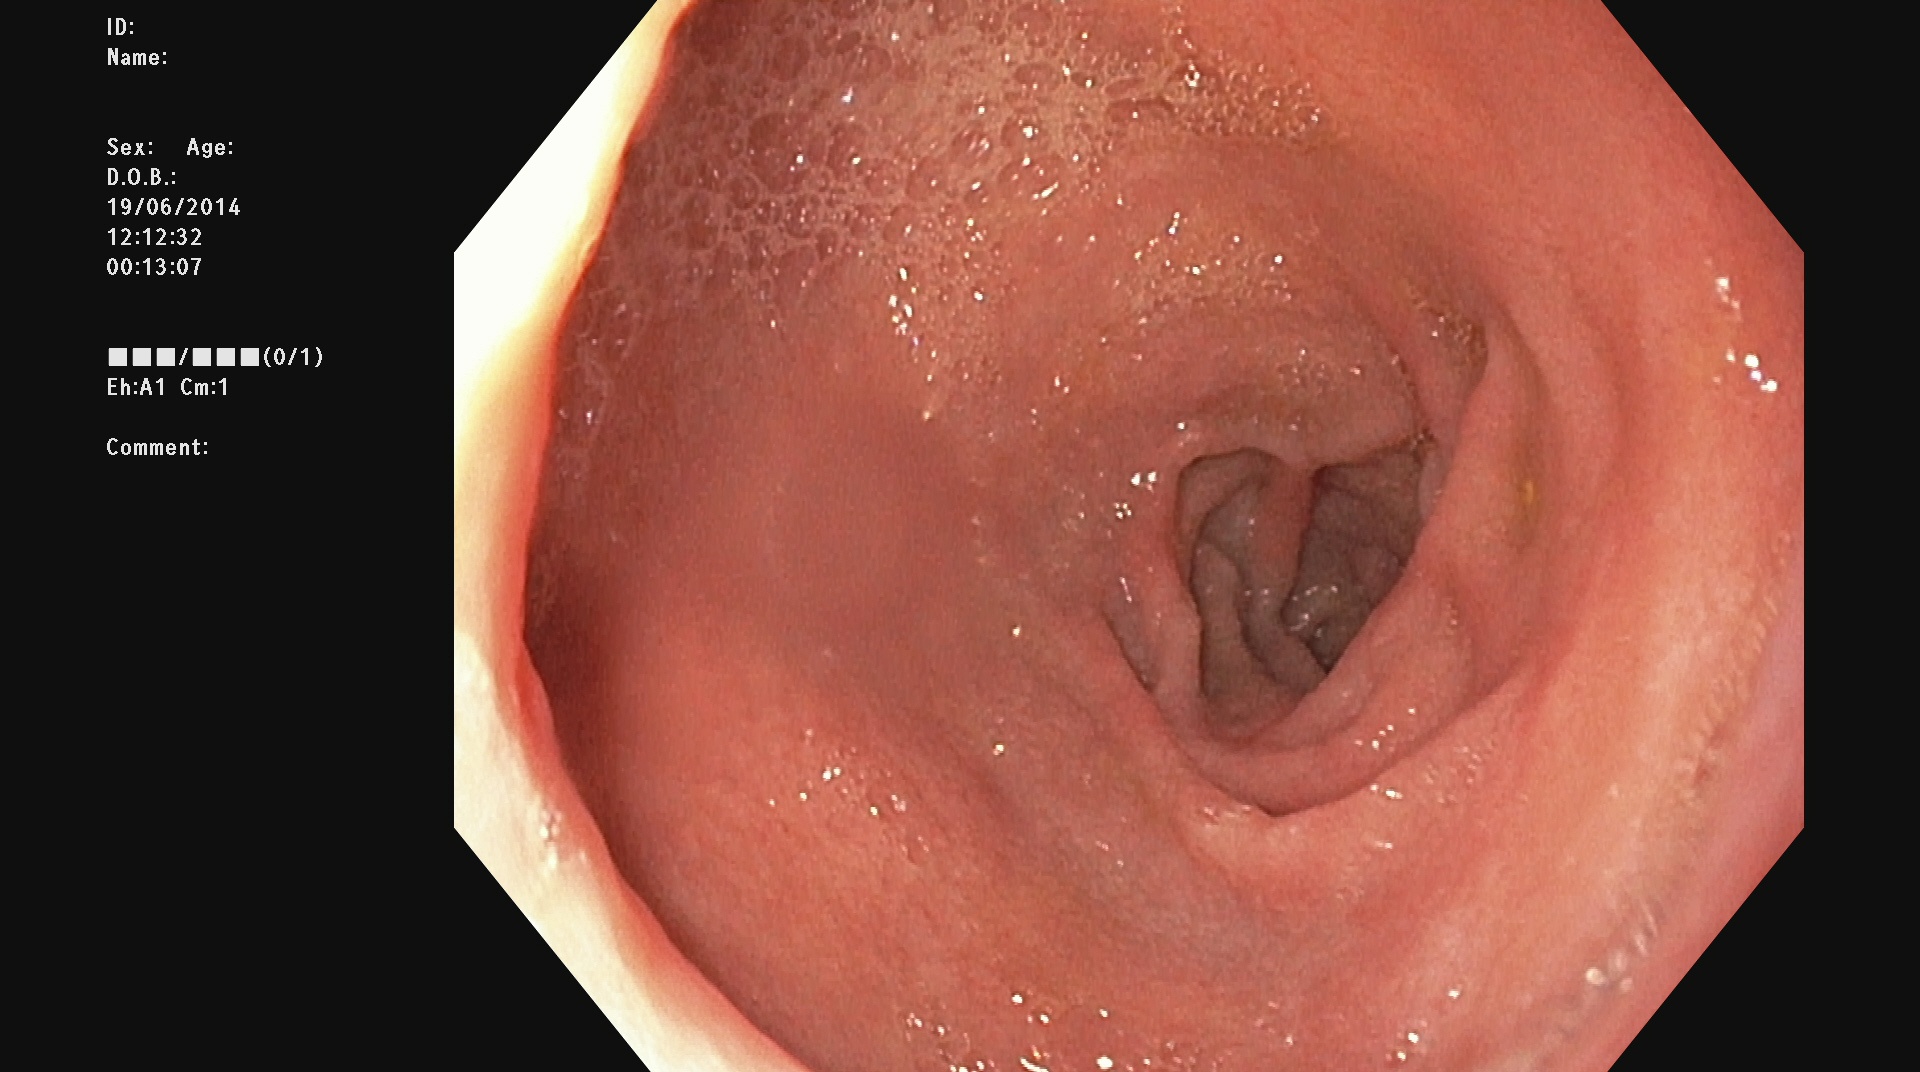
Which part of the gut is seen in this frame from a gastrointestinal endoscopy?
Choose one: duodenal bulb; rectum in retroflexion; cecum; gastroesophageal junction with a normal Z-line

duodenal bulb